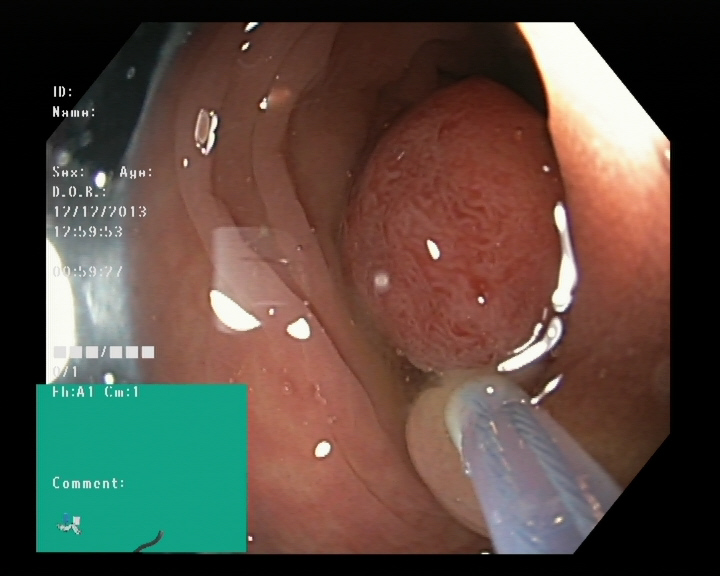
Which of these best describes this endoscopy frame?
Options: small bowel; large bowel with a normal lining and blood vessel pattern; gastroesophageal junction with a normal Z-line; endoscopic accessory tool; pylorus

endoscopic accessory tool